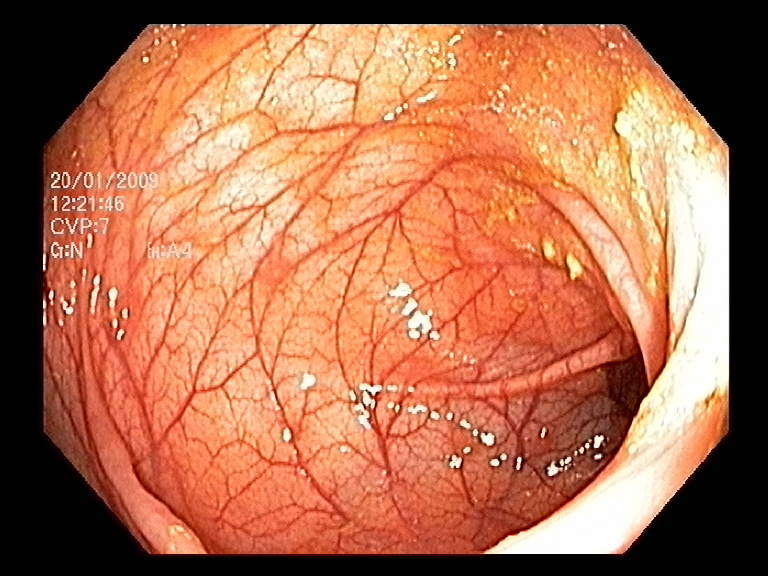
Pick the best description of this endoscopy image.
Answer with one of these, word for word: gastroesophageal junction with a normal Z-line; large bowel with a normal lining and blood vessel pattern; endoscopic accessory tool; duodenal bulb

large bowel with a normal lining and blood vessel pattern